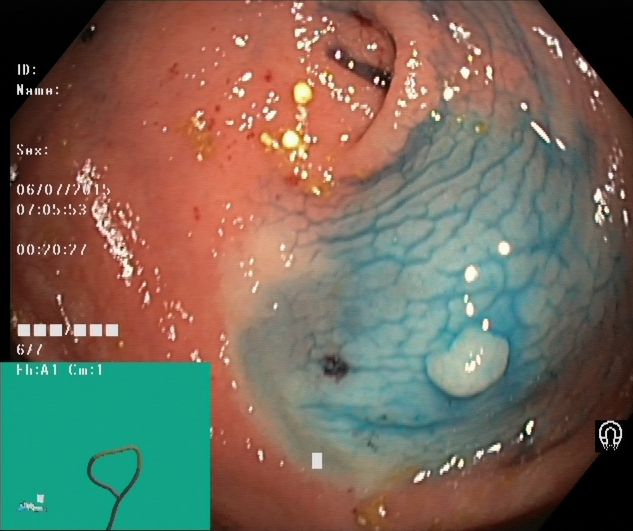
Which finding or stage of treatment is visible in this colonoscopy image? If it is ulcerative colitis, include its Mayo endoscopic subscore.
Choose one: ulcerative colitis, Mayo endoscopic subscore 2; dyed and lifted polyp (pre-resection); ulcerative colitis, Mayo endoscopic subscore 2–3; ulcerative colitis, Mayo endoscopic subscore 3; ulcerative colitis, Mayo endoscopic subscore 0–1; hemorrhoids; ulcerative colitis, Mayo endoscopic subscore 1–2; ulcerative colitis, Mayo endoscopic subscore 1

dyed and lifted polyp (pre-resection)